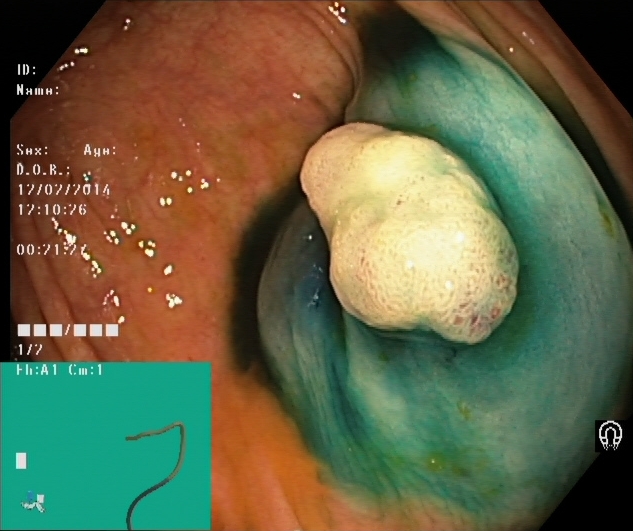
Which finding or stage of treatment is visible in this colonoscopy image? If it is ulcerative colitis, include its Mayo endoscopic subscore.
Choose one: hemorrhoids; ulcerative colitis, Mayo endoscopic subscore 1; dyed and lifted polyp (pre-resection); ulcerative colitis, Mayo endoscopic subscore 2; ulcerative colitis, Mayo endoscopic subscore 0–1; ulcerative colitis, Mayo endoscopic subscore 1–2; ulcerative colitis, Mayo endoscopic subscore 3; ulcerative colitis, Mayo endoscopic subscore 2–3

dyed and lifted polyp (pre-resection)